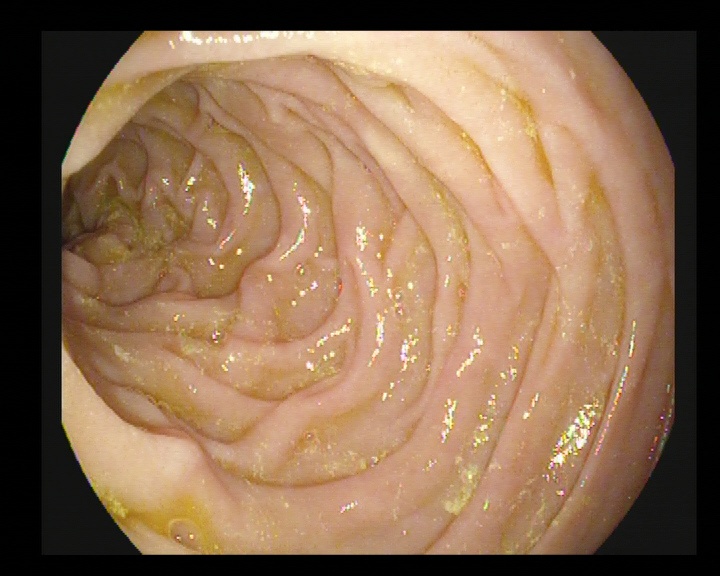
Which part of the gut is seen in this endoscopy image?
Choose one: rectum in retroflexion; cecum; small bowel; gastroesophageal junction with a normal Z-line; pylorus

small bowel